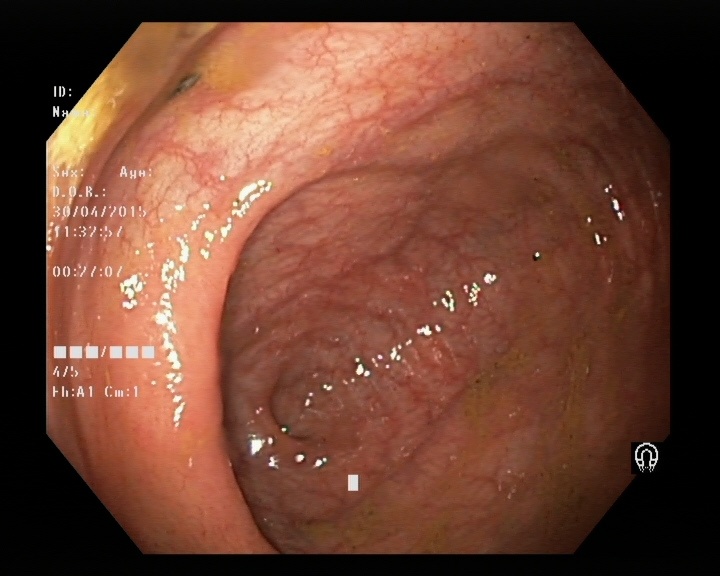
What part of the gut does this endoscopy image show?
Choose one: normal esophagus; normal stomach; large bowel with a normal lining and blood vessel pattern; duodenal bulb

large bowel with a normal lining and blood vessel pattern